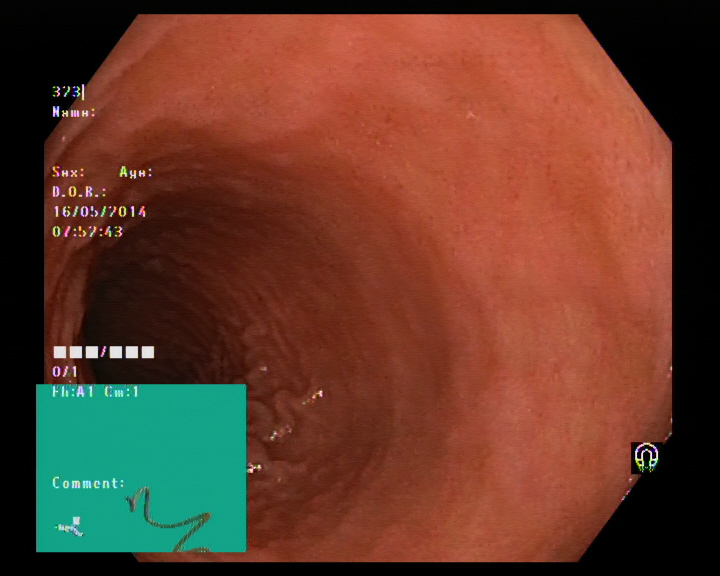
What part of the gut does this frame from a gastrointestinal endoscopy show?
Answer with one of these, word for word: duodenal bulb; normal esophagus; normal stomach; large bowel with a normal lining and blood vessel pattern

large bowel with a normal lining and blood vessel pattern